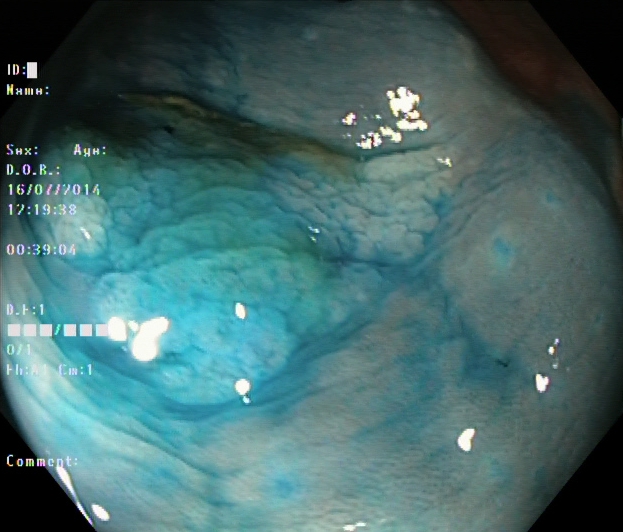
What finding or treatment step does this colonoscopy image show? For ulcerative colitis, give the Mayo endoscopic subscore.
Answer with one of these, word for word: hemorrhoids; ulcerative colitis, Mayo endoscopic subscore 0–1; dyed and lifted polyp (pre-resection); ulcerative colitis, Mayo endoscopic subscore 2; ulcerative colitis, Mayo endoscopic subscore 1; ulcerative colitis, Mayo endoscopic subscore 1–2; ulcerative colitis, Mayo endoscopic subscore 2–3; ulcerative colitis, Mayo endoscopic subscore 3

dyed and lifted polyp (pre-resection)